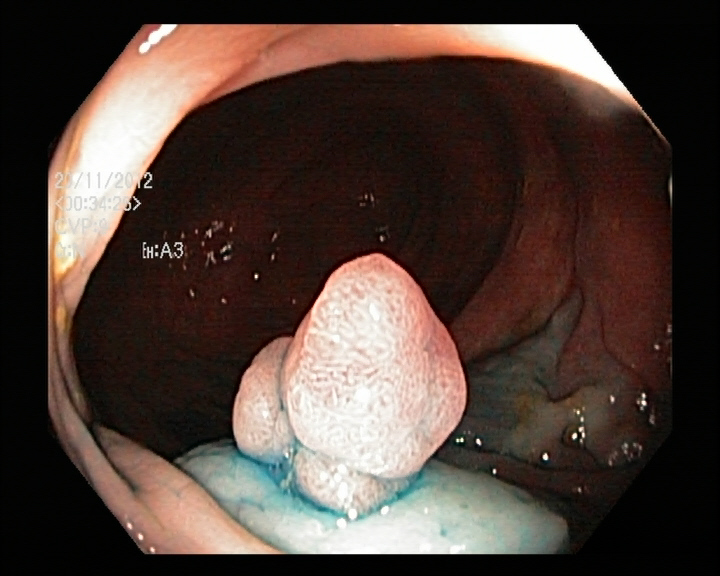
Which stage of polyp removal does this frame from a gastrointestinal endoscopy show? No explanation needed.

dyed and lifted polyp (pre-resection)